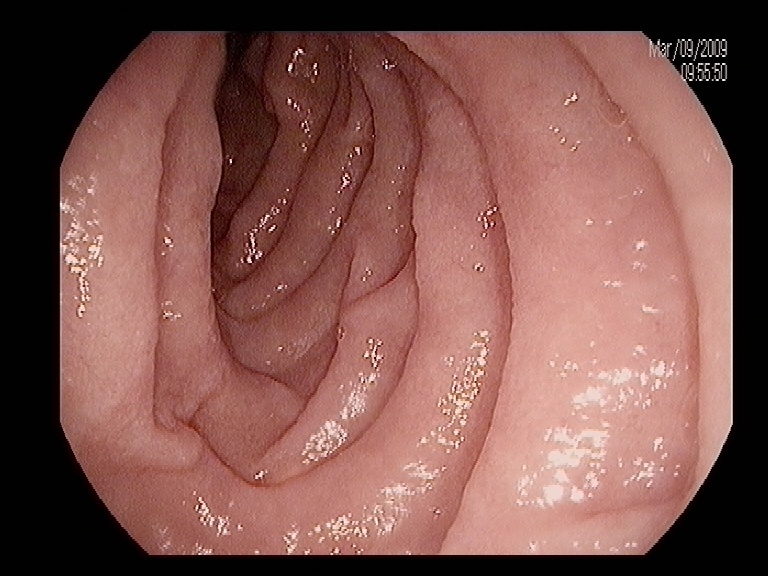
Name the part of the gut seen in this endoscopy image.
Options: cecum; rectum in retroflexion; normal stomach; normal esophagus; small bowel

small bowel